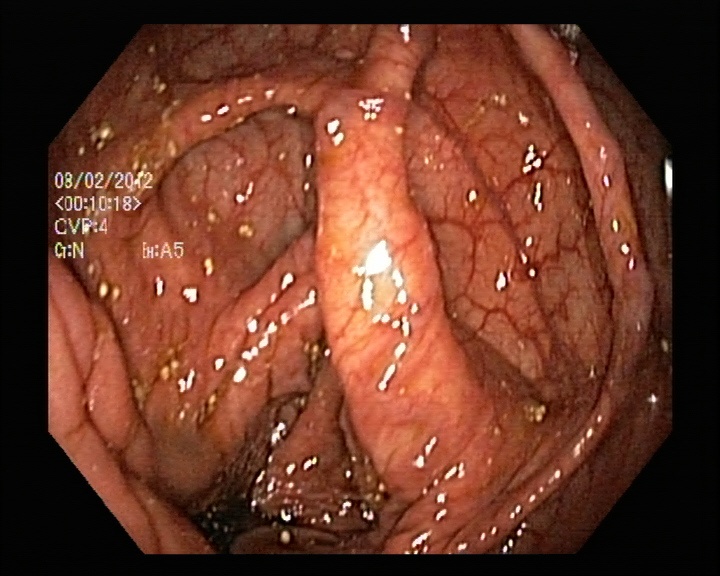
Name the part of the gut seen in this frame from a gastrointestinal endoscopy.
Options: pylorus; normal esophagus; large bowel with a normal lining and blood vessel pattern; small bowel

large bowel with a normal lining and blood vessel pattern